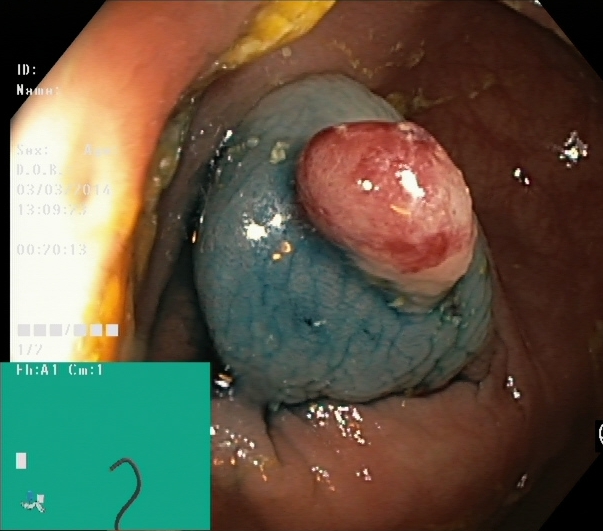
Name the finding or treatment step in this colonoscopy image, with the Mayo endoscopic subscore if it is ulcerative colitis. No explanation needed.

dyed and lifted polyp (pre-resection)